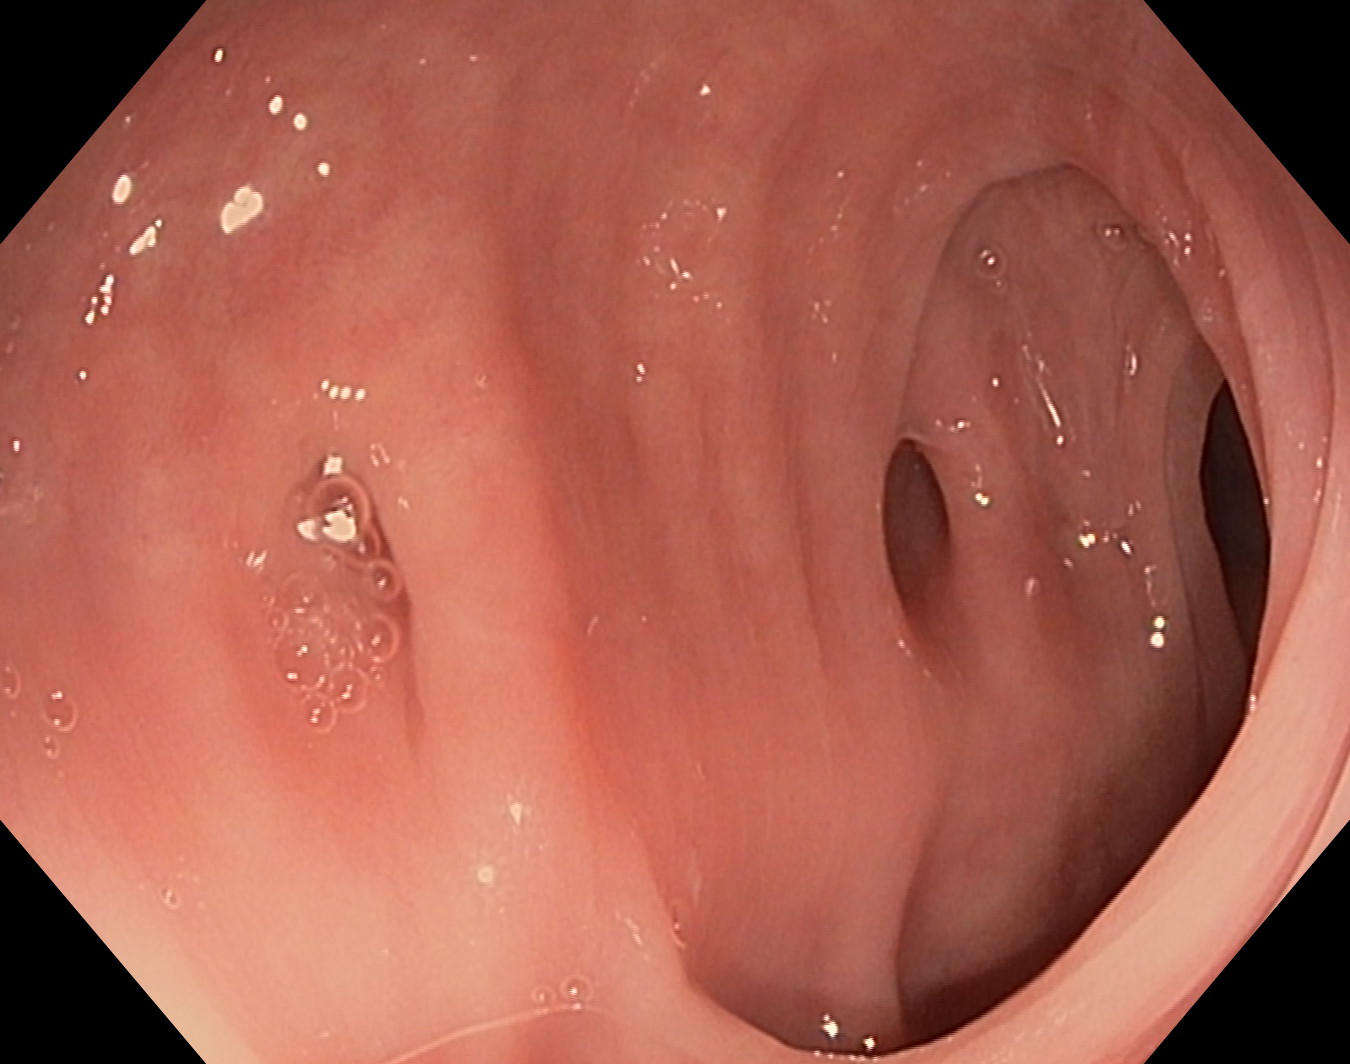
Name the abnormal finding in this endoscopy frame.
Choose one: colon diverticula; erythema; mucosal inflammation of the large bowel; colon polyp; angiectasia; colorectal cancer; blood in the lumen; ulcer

colon diverticula